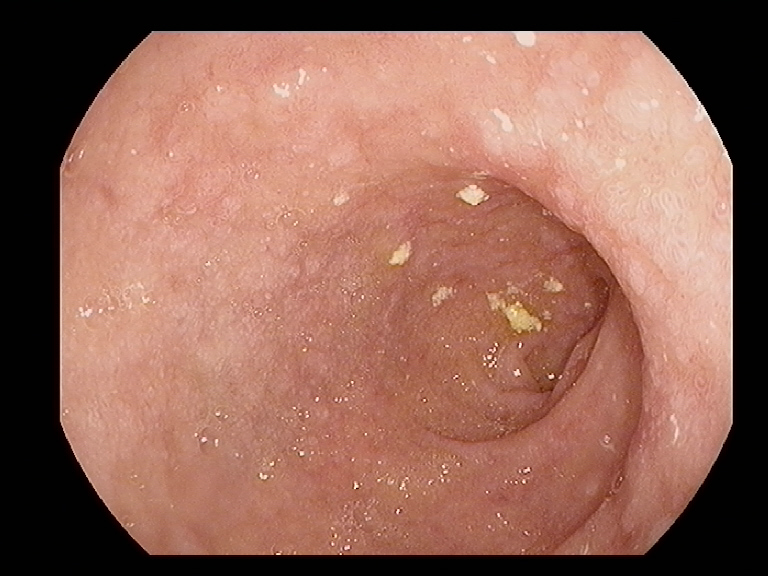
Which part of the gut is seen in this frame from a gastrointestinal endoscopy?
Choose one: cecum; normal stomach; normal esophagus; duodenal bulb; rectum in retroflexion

duodenal bulb